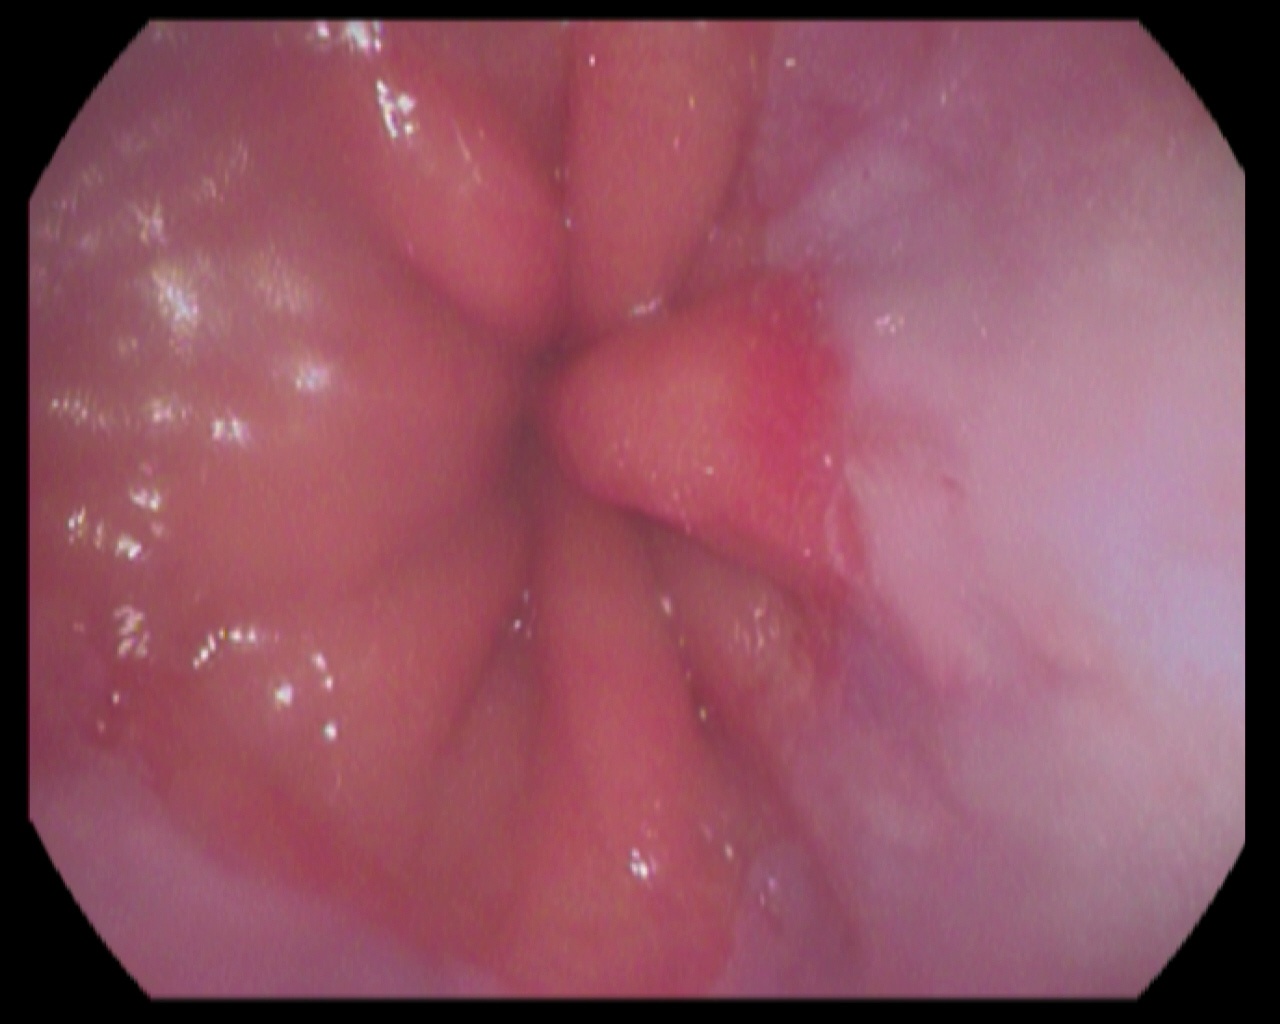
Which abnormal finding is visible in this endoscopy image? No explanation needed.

esophagitis